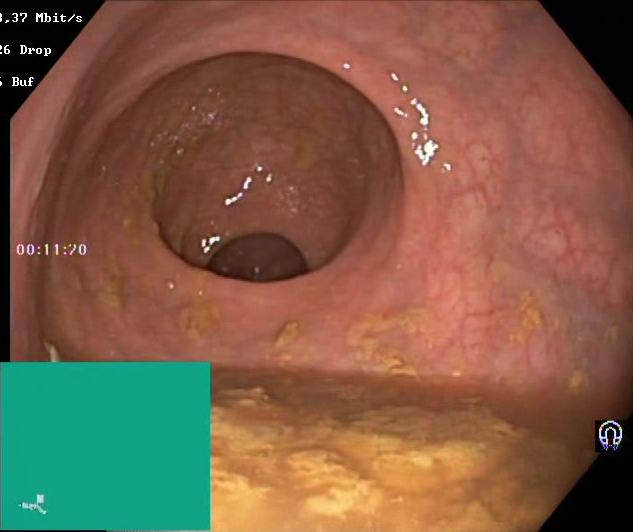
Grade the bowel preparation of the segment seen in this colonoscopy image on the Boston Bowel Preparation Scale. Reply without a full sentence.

Boston Bowel Preparation Scale score 0–1 (inadequate preparation)